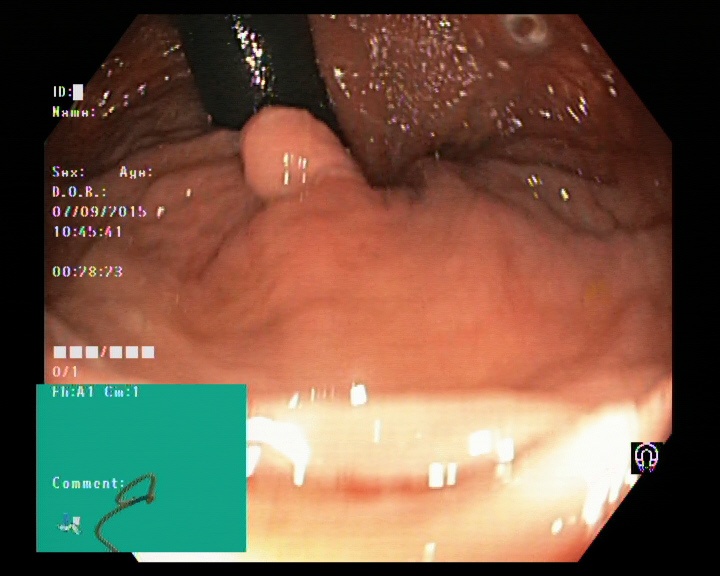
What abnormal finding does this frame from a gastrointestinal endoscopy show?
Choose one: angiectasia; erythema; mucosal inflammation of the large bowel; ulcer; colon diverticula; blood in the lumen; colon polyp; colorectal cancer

colon polyp